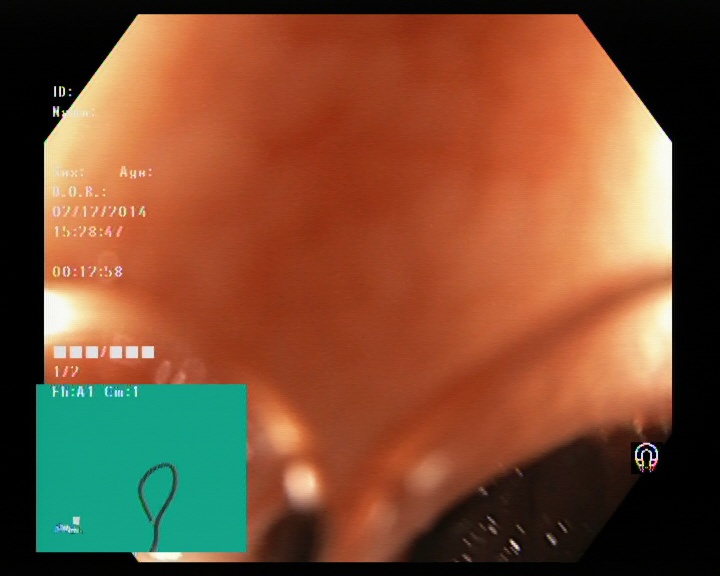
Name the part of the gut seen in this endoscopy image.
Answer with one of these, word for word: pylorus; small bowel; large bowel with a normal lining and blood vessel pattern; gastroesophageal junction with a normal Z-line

large bowel with a normal lining and blood vessel pattern